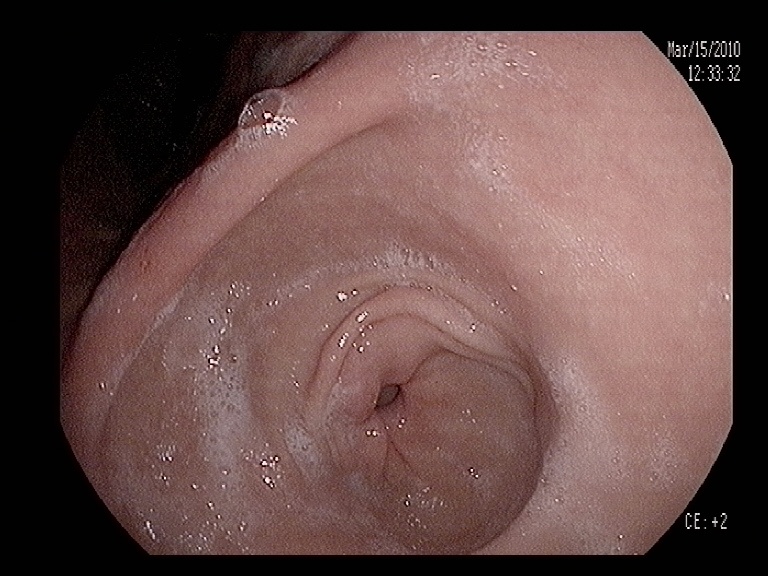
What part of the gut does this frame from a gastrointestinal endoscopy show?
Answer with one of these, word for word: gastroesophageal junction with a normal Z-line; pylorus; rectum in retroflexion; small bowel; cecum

pylorus